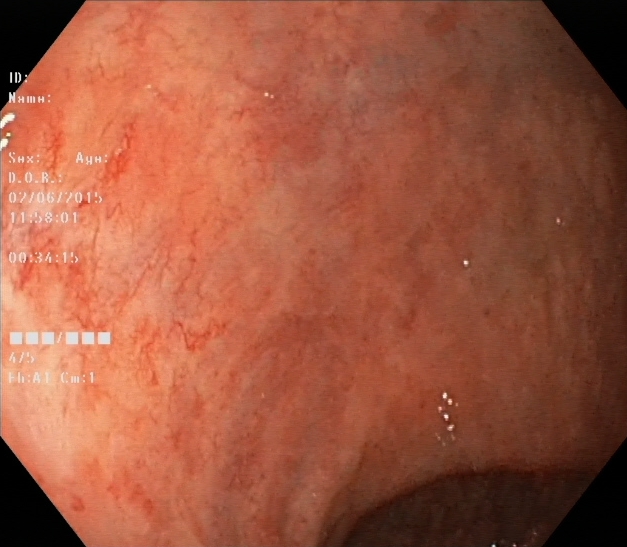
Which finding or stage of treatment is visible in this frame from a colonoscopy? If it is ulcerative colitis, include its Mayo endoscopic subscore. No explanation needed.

ulcerative colitis, Mayo endoscopic subscore 1